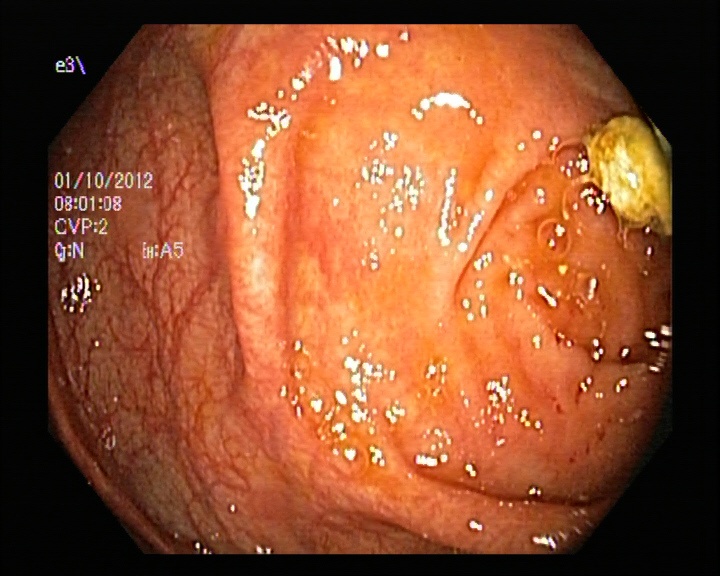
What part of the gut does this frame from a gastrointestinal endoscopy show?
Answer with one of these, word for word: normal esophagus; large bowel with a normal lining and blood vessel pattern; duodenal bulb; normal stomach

large bowel with a normal lining and blood vessel pattern